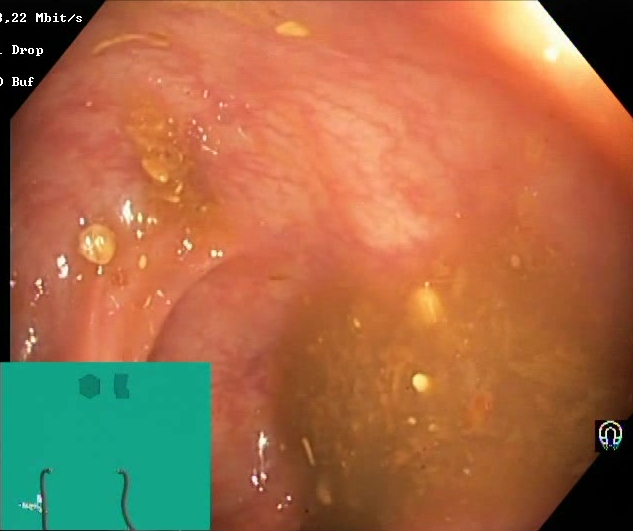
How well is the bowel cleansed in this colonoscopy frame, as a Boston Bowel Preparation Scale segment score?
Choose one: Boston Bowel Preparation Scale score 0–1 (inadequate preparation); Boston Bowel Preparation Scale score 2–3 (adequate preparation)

Boston Bowel Preparation Scale score 0–1 (inadequate preparation)